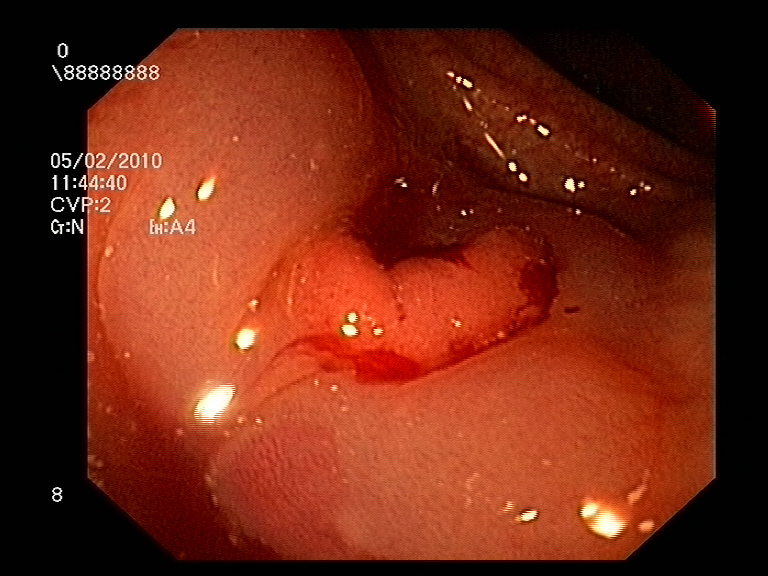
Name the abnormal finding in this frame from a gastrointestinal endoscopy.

colon polyp